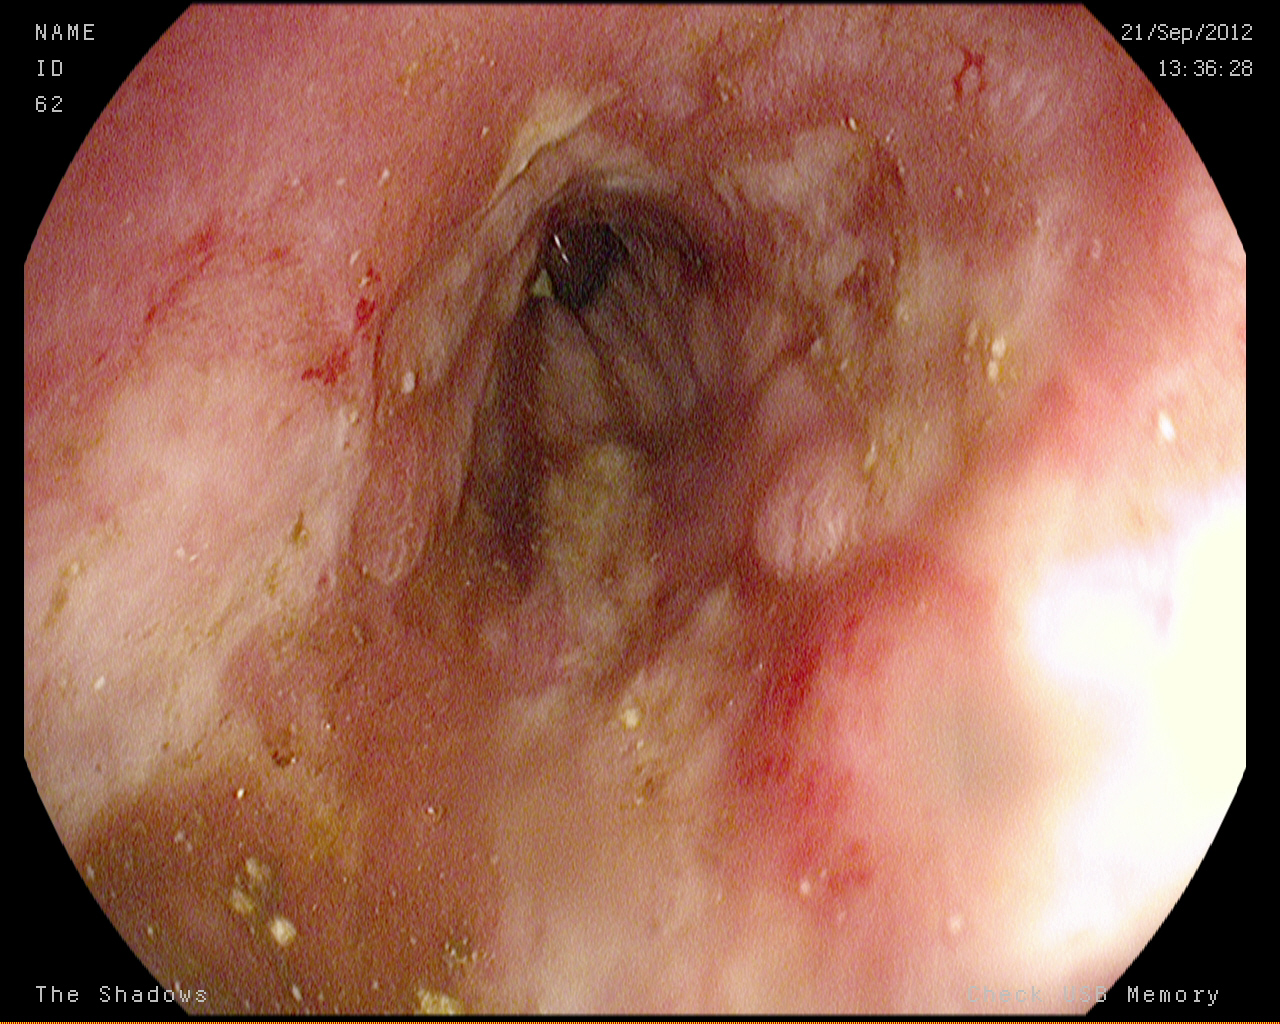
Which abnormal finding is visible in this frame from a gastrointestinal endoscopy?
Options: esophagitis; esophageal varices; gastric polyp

esophagitis